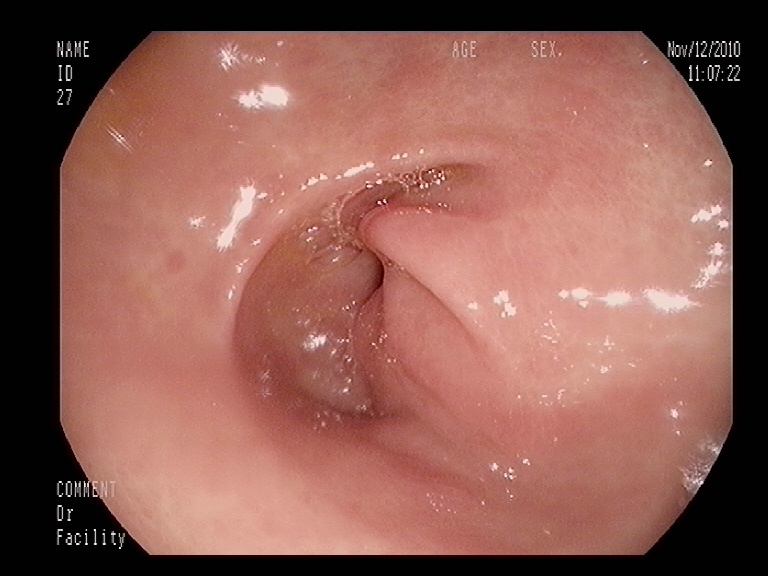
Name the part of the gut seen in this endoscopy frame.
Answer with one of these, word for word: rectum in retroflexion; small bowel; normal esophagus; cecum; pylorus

pylorus